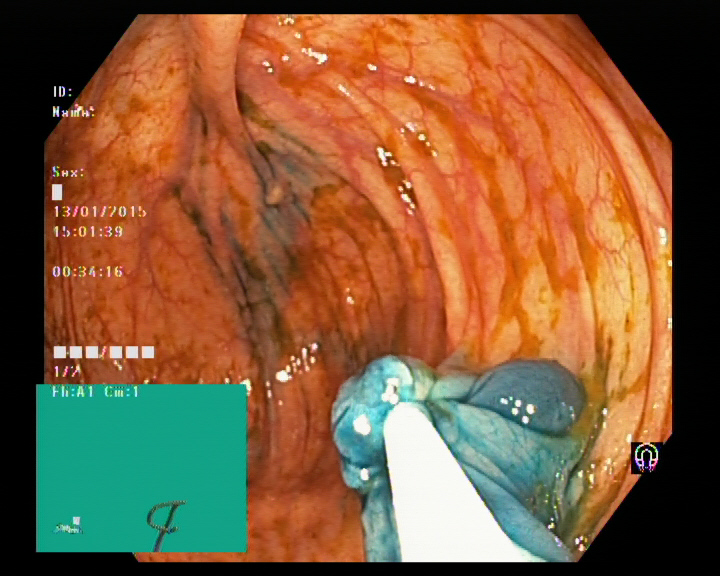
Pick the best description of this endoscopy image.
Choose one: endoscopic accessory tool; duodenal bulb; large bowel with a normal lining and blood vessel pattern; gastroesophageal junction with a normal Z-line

endoscopic accessory tool